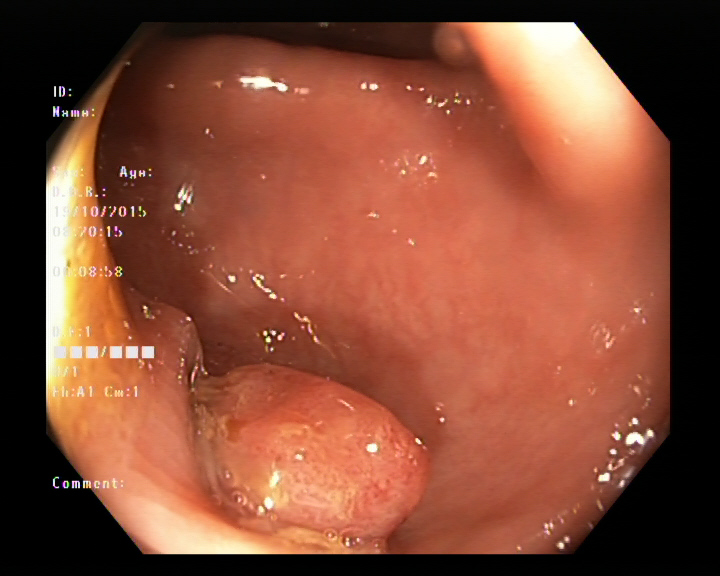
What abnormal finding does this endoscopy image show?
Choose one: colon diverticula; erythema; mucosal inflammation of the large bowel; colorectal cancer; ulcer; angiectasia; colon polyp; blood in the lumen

colon polyp